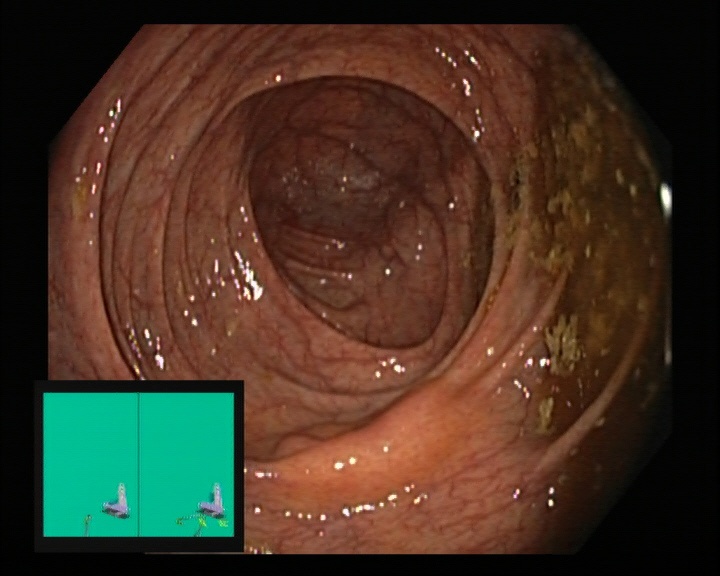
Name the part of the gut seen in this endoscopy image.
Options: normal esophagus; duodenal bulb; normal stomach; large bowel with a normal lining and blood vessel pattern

large bowel with a normal lining and blood vessel pattern